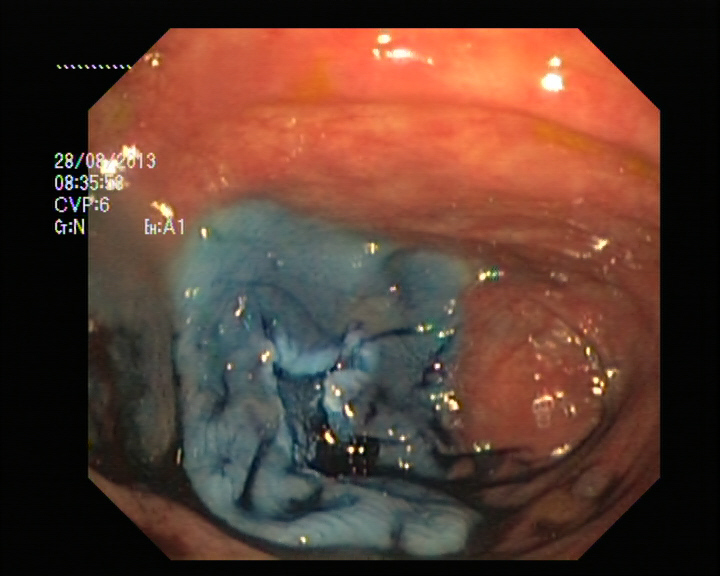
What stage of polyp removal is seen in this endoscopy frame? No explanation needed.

dyed resection margin (post-polypectomy)